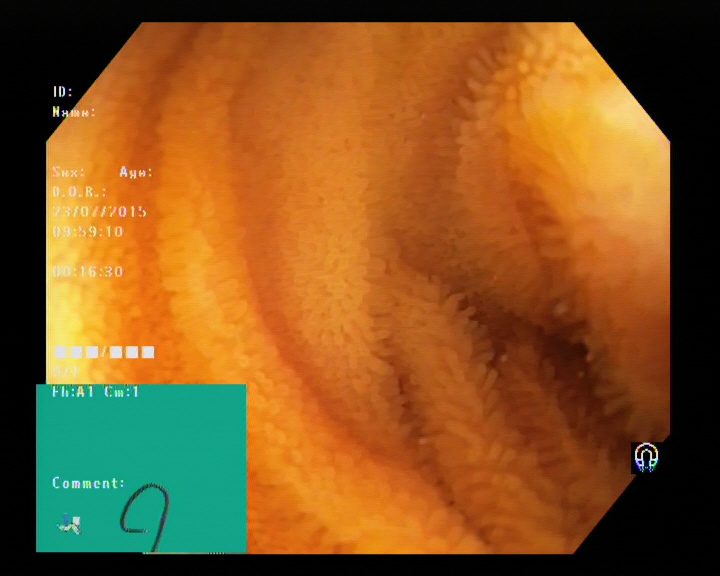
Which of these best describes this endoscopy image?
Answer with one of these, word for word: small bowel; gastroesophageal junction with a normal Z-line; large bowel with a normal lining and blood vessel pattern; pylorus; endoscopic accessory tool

small bowel